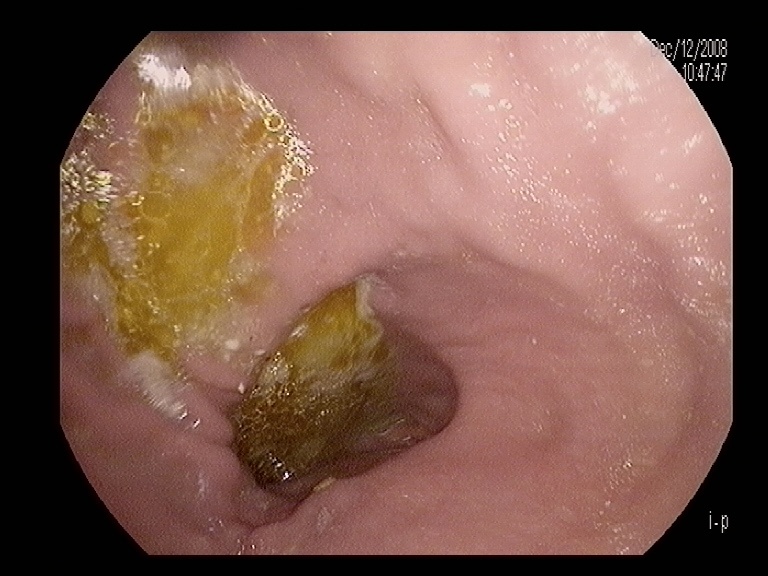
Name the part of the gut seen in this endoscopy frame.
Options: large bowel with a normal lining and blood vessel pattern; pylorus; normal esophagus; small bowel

small bowel